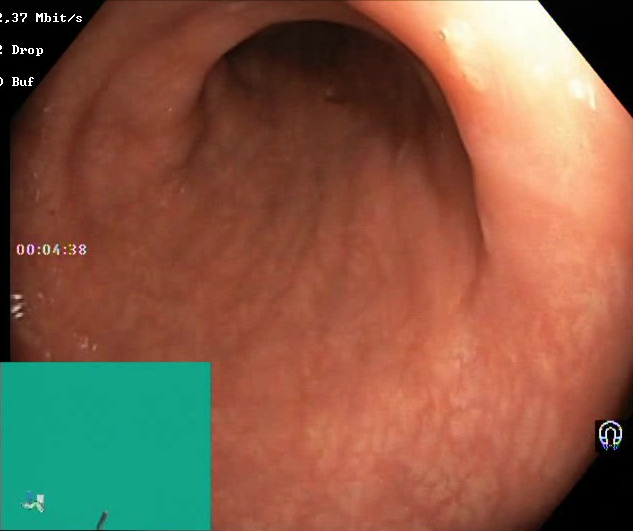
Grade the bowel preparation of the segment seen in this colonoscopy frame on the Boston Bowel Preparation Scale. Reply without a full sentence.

Boston Bowel Preparation Scale score 2–3 (adequate preparation)